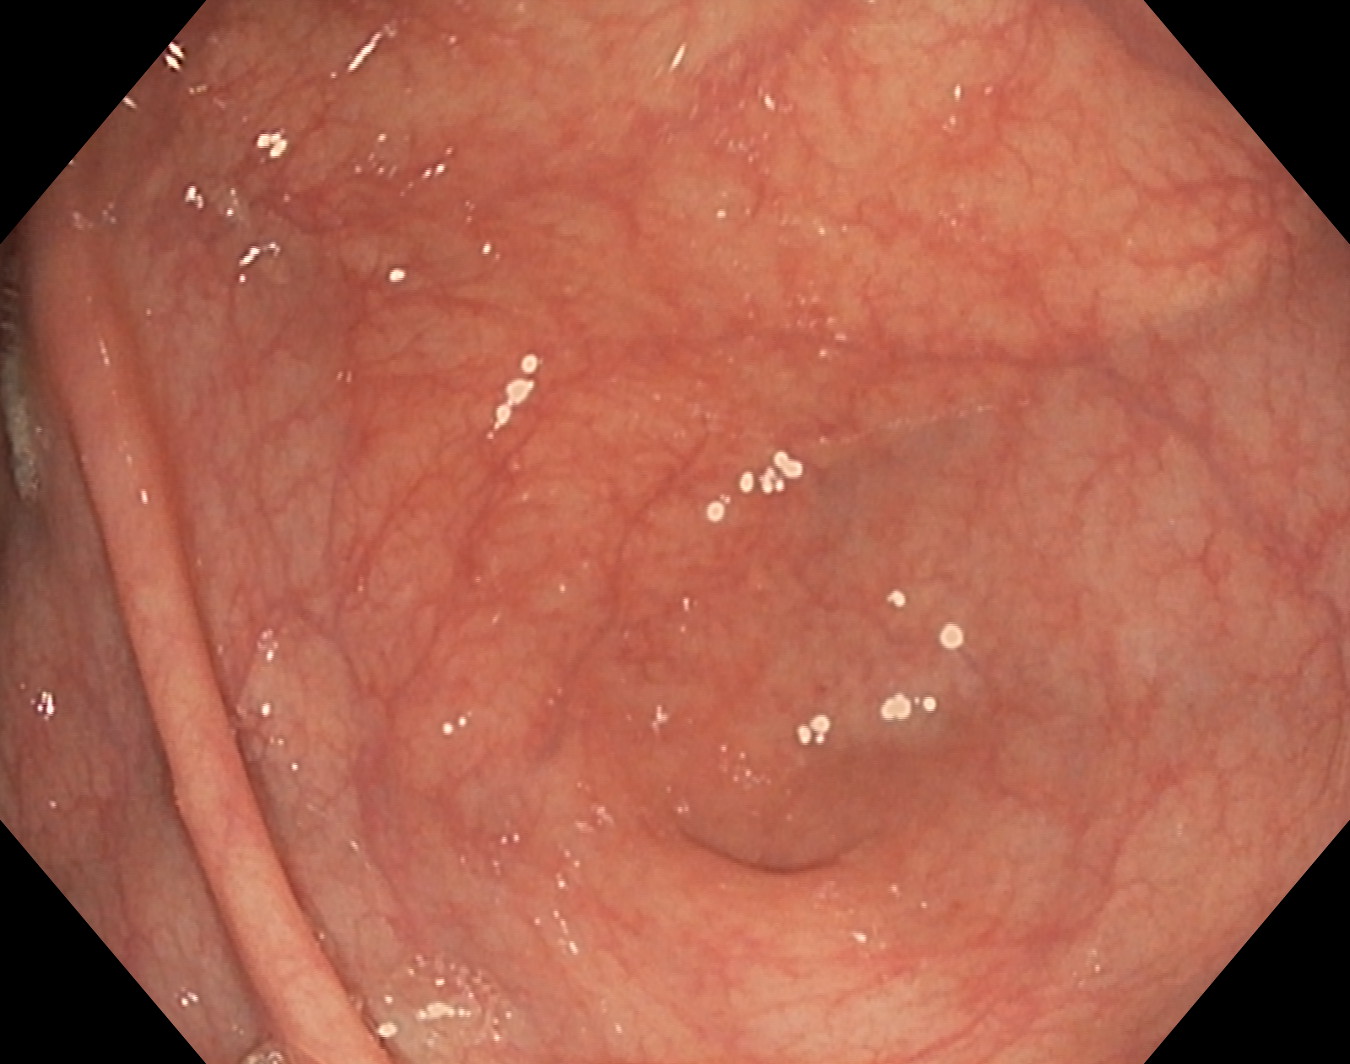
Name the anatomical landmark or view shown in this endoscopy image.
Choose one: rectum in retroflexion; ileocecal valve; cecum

cecum